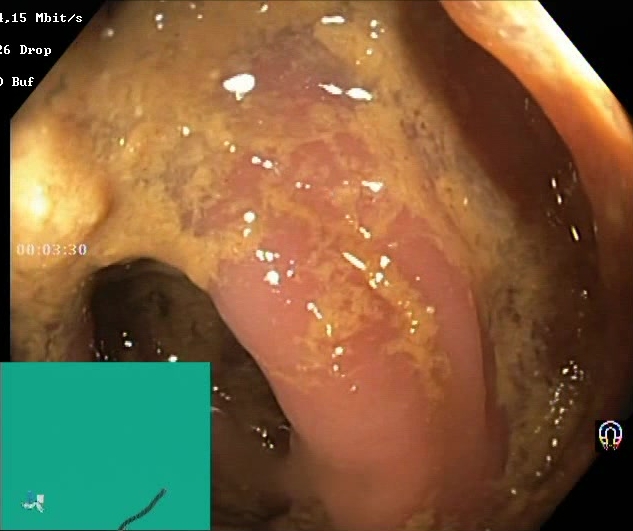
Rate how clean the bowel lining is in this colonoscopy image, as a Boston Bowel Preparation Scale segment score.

Boston Bowel Preparation Scale score 0–1 (inadequate preparation)